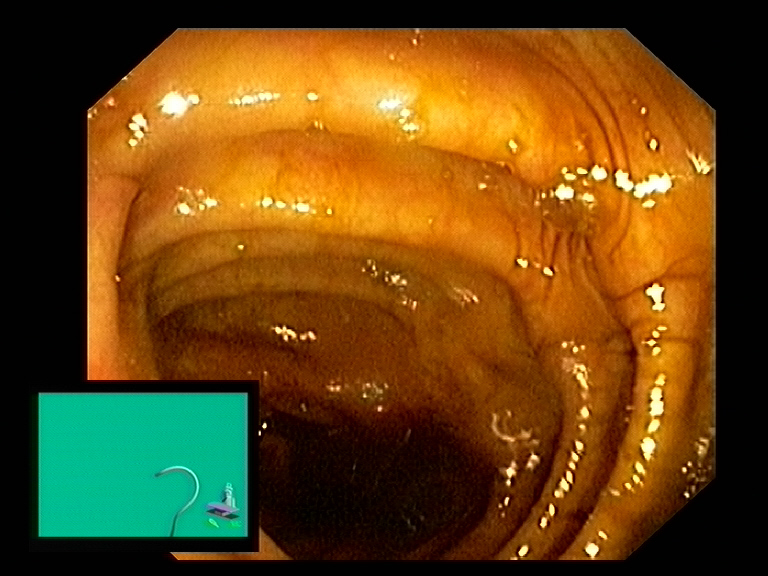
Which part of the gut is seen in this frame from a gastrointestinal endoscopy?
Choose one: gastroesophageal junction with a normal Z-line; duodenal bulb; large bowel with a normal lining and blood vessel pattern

large bowel with a normal lining and blood vessel pattern